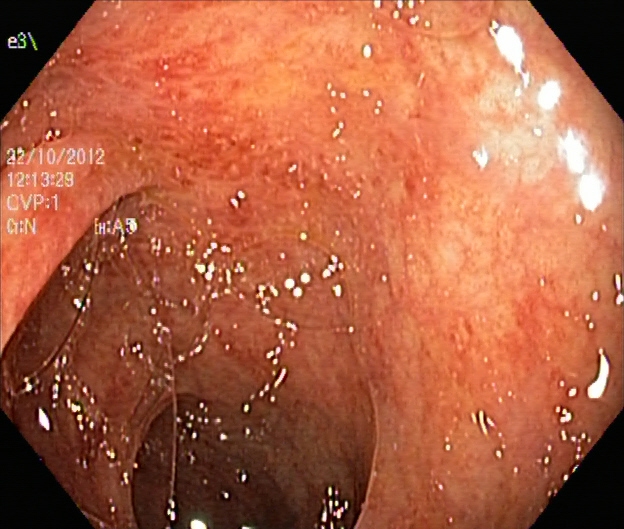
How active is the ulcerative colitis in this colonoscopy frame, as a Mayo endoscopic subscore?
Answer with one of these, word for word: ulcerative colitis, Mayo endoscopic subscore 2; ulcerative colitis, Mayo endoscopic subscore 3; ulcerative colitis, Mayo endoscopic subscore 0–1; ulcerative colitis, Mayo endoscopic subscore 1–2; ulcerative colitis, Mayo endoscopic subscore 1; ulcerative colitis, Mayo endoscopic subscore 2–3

ulcerative colitis, Mayo endoscopic subscore 1